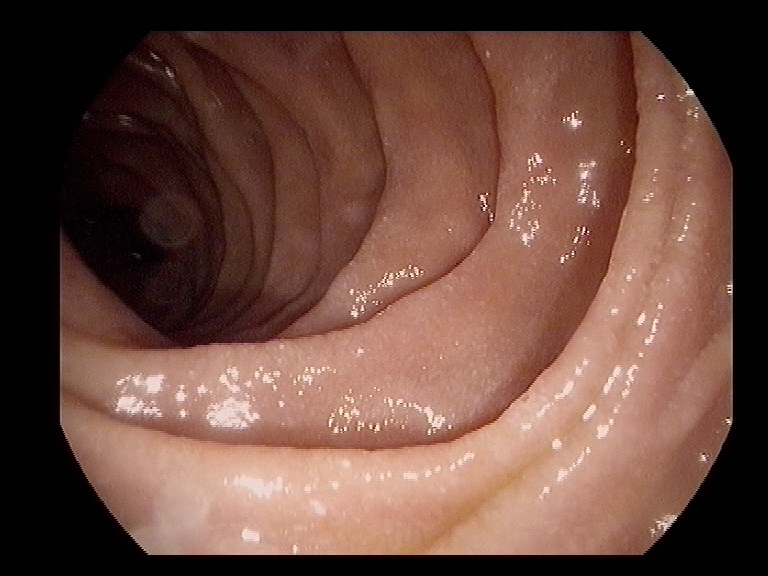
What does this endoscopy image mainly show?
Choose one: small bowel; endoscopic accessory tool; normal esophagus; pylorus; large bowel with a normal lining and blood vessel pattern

small bowel